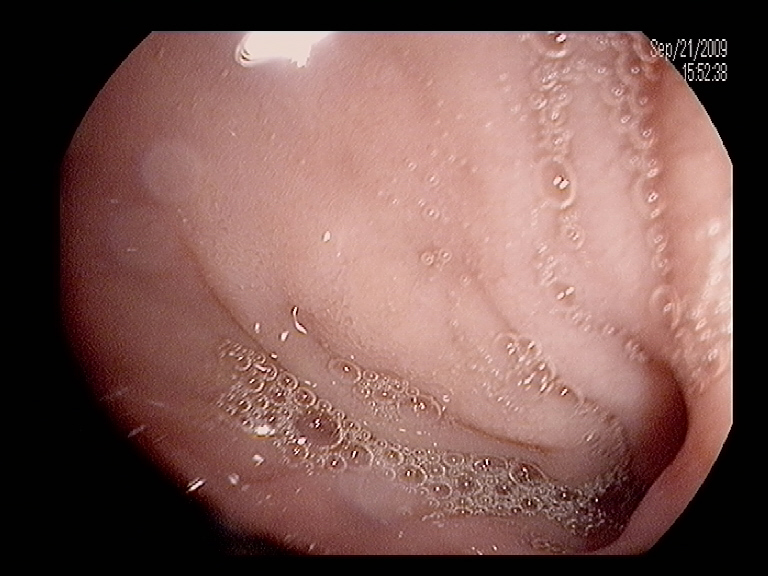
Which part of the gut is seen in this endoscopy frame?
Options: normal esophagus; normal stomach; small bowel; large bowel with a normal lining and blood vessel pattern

normal stomach